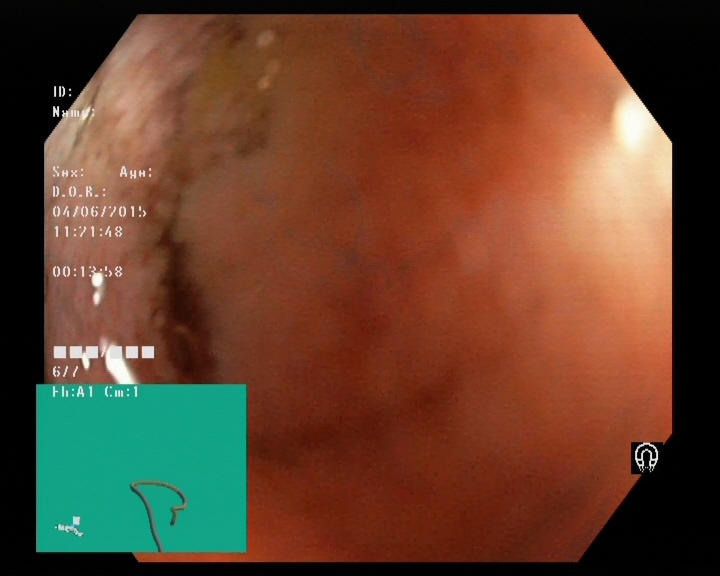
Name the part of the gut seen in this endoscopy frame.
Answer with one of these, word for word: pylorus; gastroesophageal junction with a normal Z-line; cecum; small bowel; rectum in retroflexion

small bowel